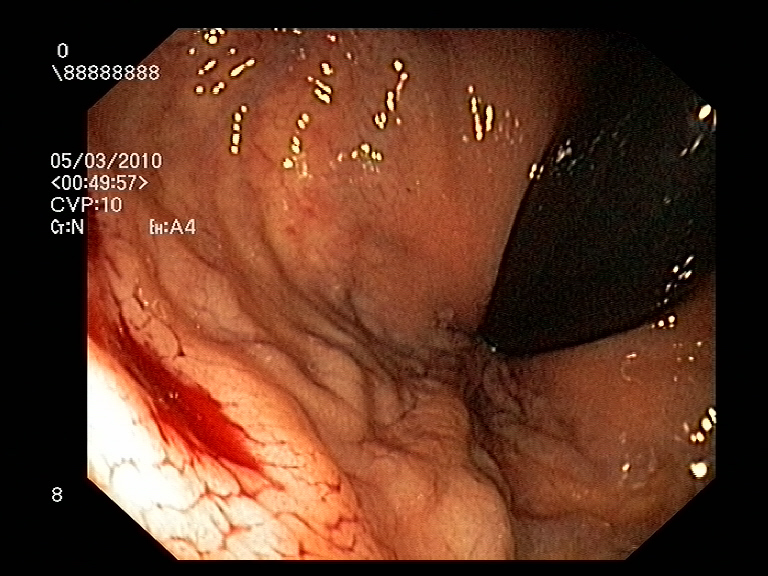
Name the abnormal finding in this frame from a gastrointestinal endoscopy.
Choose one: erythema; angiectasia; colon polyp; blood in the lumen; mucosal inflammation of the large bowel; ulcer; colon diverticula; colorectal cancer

blood in the lumen